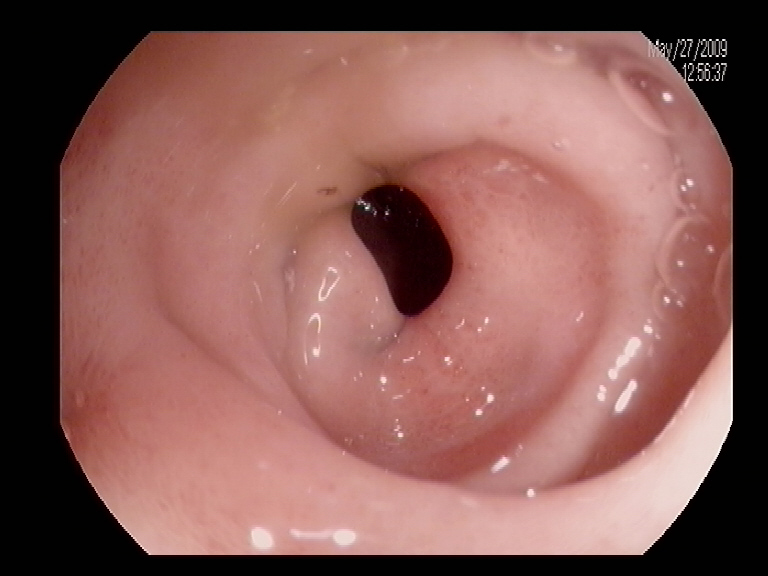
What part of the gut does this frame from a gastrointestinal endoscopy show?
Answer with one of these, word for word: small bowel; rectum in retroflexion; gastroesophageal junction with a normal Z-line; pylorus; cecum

pylorus